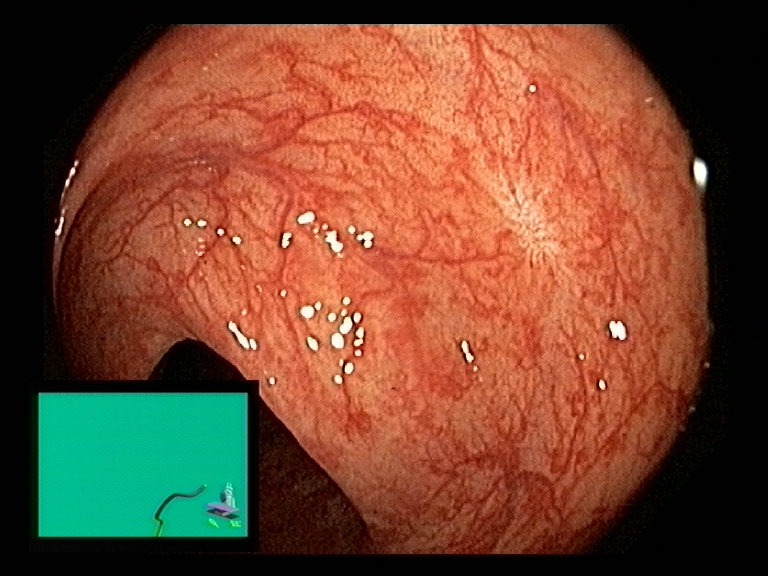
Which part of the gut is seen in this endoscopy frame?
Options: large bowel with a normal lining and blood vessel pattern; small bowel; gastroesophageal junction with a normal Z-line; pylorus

large bowel with a normal lining and blood vessel pattern